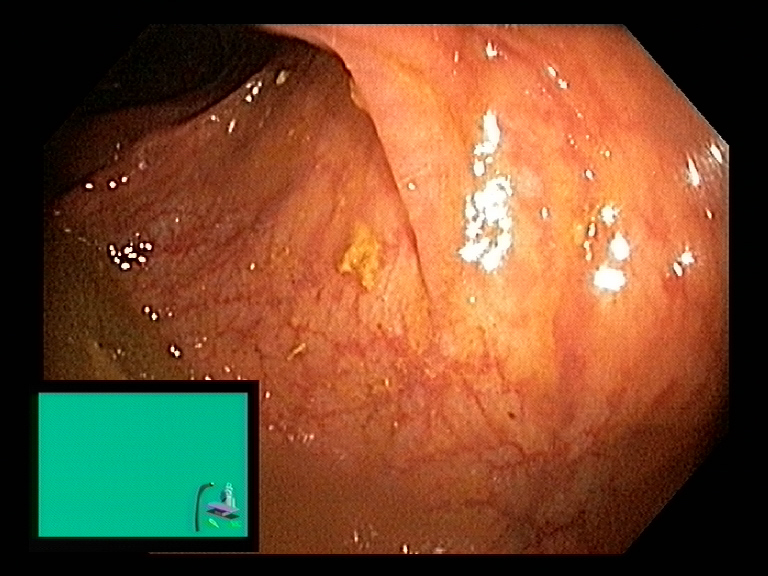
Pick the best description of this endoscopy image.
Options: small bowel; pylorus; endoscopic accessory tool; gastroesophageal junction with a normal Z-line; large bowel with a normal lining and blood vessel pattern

large bowel with a normal lining and blood vessel pattern